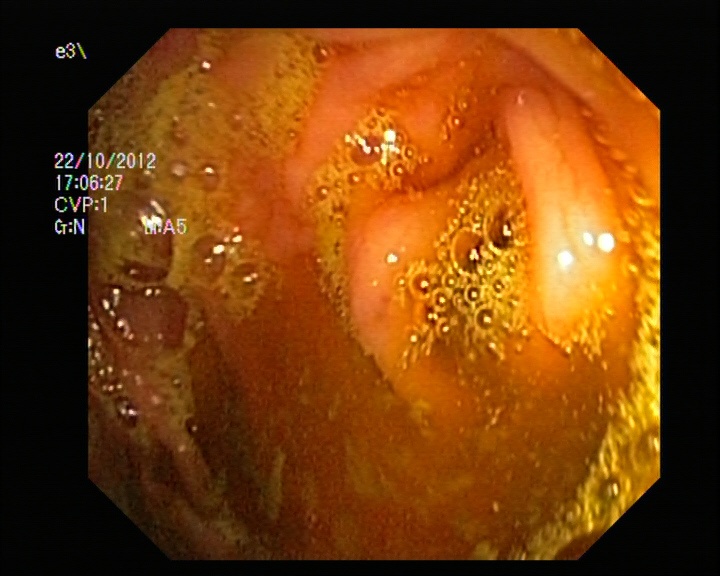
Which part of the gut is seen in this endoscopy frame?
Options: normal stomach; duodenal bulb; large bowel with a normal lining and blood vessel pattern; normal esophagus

large bowel with a normal lining and blood vessel pattern